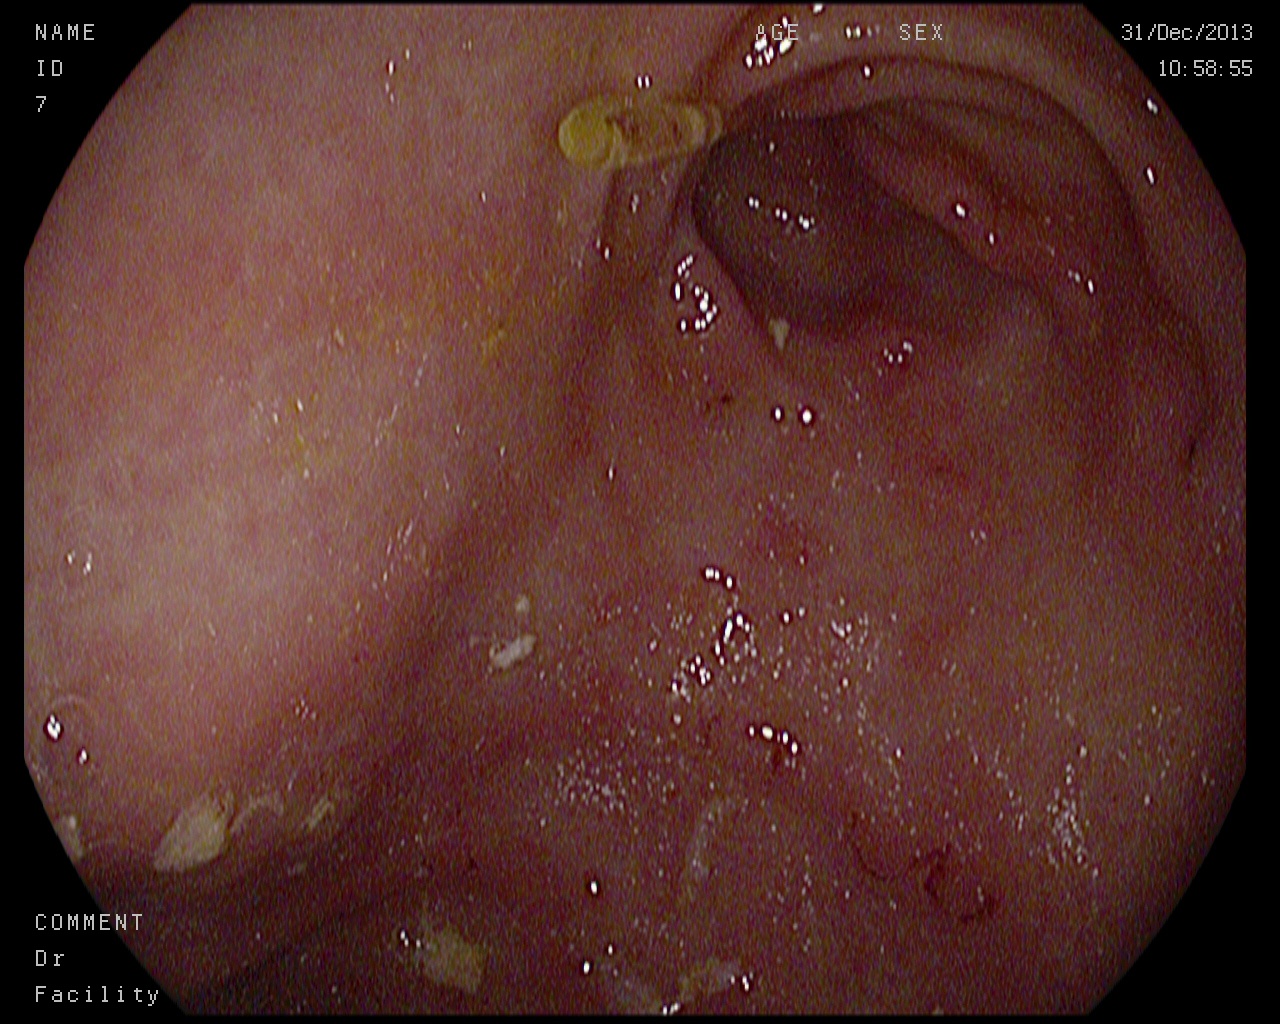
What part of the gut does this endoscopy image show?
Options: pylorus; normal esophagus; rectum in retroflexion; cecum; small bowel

pylorus